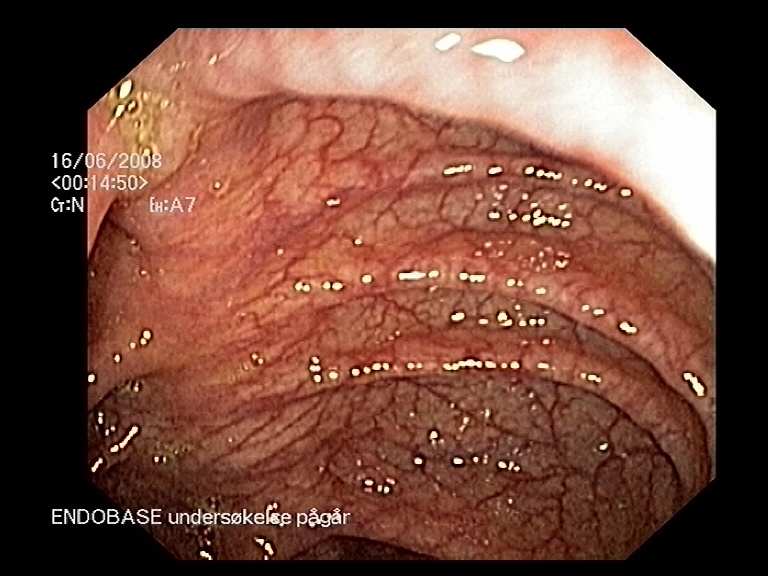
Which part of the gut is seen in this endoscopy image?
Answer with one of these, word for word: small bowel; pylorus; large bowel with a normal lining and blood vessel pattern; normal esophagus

large bowel with a normal lining and blood vessel pattern